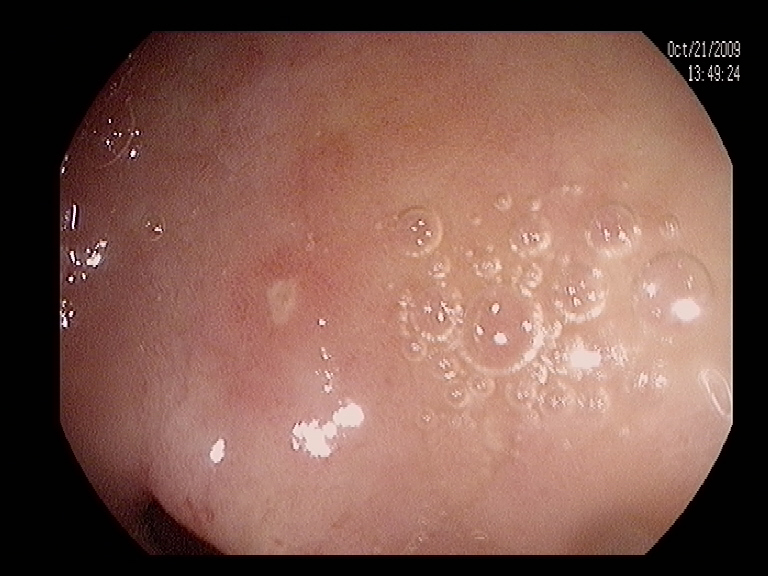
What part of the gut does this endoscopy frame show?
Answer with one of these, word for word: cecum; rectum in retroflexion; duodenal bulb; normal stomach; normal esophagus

normal stomach